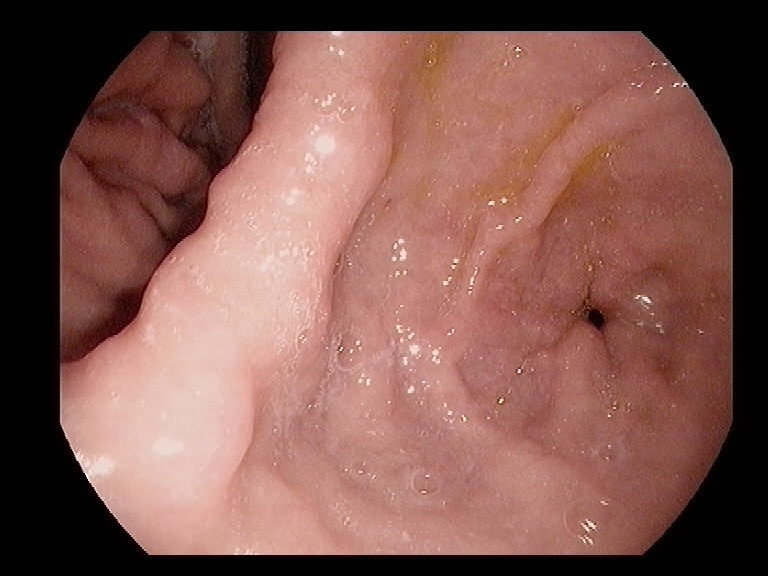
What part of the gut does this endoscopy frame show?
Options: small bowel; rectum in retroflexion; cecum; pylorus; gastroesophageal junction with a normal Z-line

pylorus